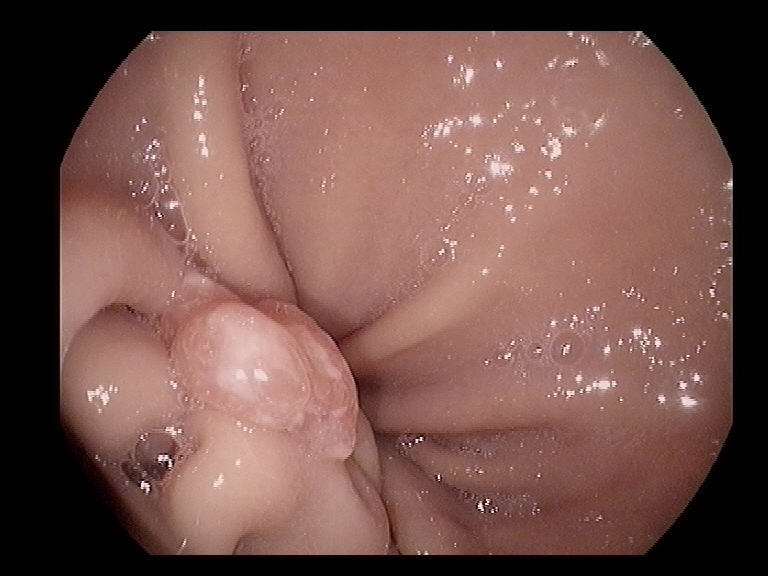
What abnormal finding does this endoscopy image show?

gastric polyp